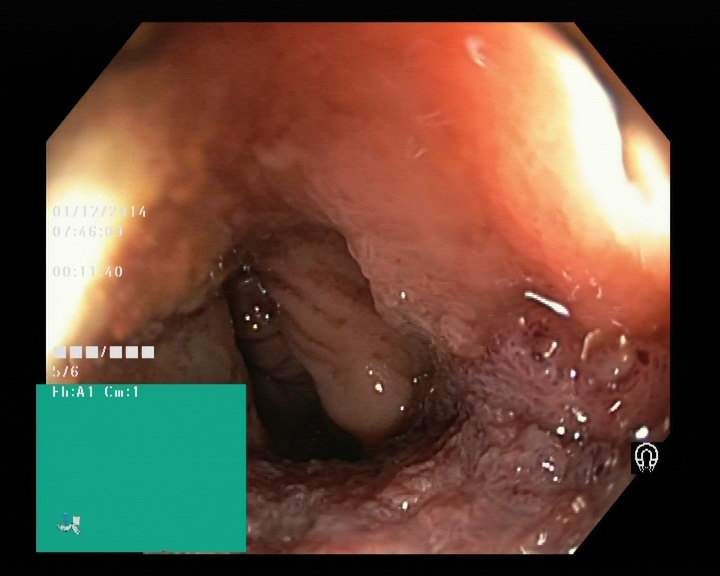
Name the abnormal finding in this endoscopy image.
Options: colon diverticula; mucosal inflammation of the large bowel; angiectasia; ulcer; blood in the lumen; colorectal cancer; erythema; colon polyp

colorectal cancer